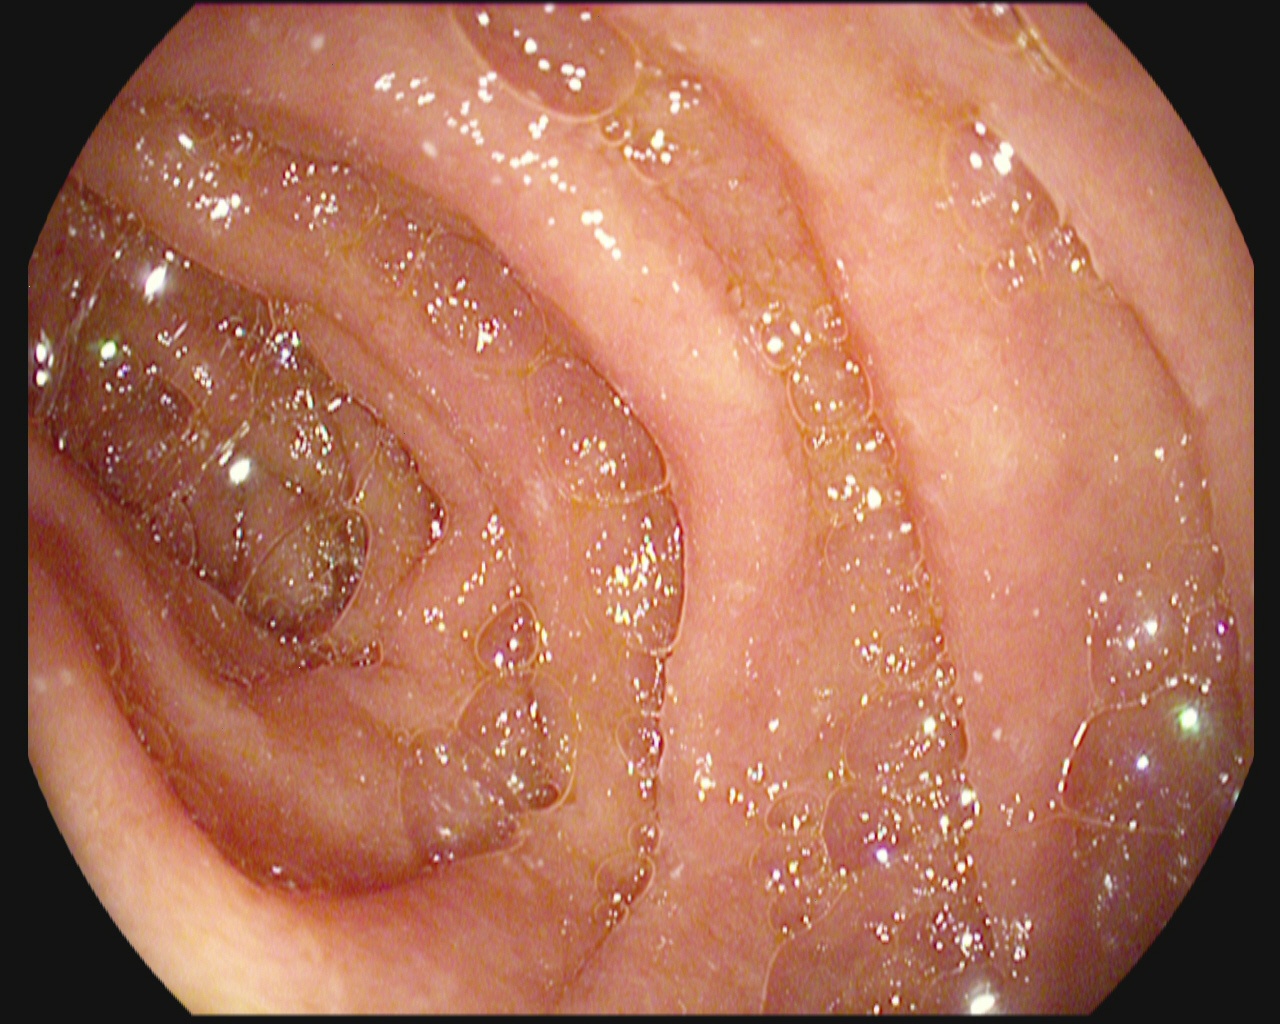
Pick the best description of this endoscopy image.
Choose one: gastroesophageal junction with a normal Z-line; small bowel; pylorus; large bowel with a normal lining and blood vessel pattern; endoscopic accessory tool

small bowel